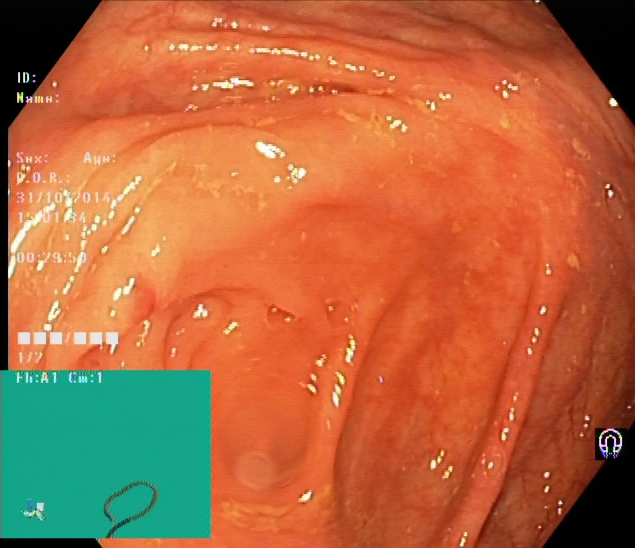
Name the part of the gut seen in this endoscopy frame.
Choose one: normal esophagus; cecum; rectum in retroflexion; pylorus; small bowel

cecum